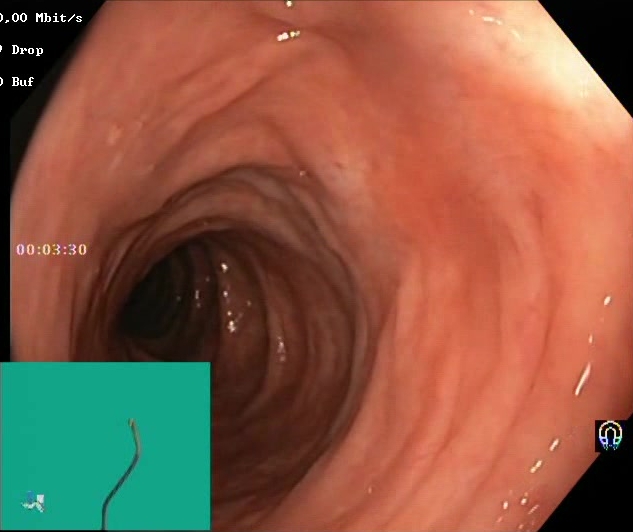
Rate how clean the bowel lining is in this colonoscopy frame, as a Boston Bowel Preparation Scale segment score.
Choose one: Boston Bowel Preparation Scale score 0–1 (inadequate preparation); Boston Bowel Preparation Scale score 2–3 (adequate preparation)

Boston Bowel Preparation Scale score 2–3 (adequate preparation)